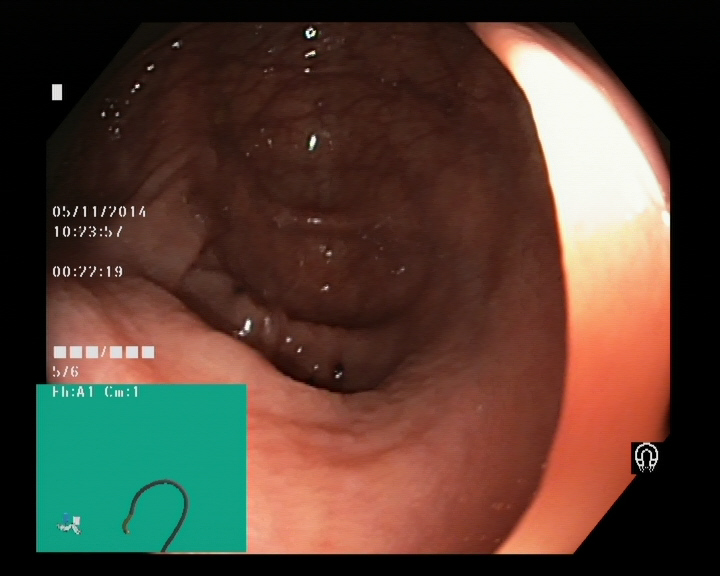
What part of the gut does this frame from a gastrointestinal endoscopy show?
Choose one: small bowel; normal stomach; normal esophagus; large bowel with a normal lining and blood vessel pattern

large bowel with a normal lining and blood vessel pattern